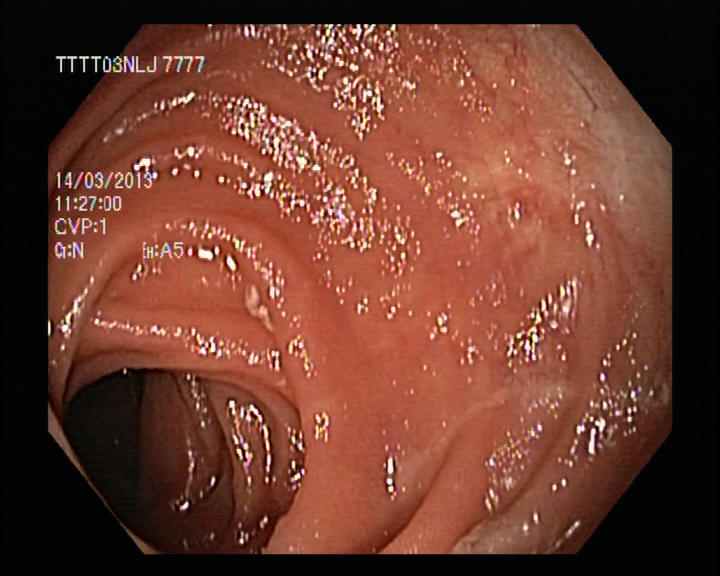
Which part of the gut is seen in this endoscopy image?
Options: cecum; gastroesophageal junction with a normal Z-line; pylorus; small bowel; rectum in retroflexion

small bowel